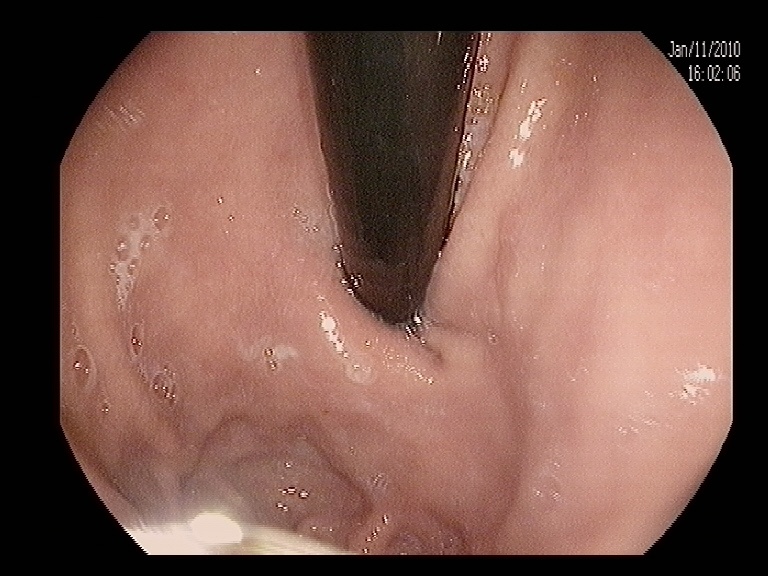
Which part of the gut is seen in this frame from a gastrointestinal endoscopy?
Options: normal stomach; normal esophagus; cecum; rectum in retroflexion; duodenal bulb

normal stomach